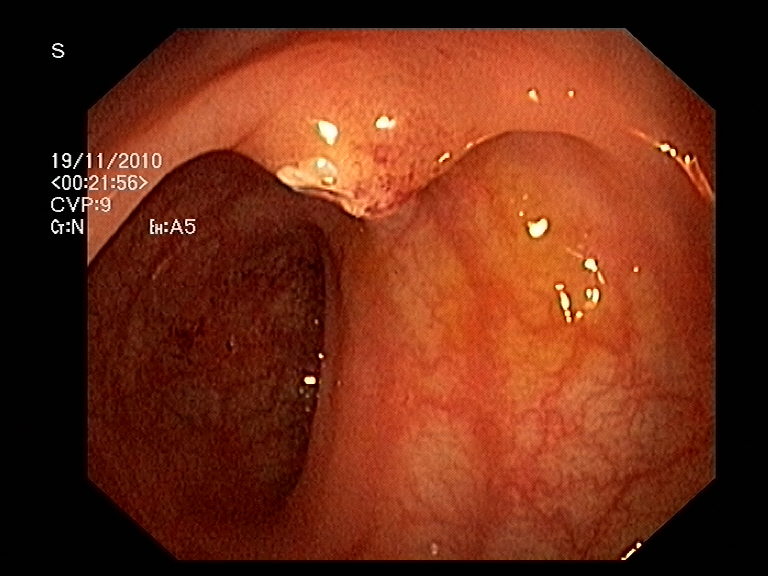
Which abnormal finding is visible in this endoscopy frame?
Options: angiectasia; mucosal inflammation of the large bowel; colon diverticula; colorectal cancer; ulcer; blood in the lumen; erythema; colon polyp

colon polyp